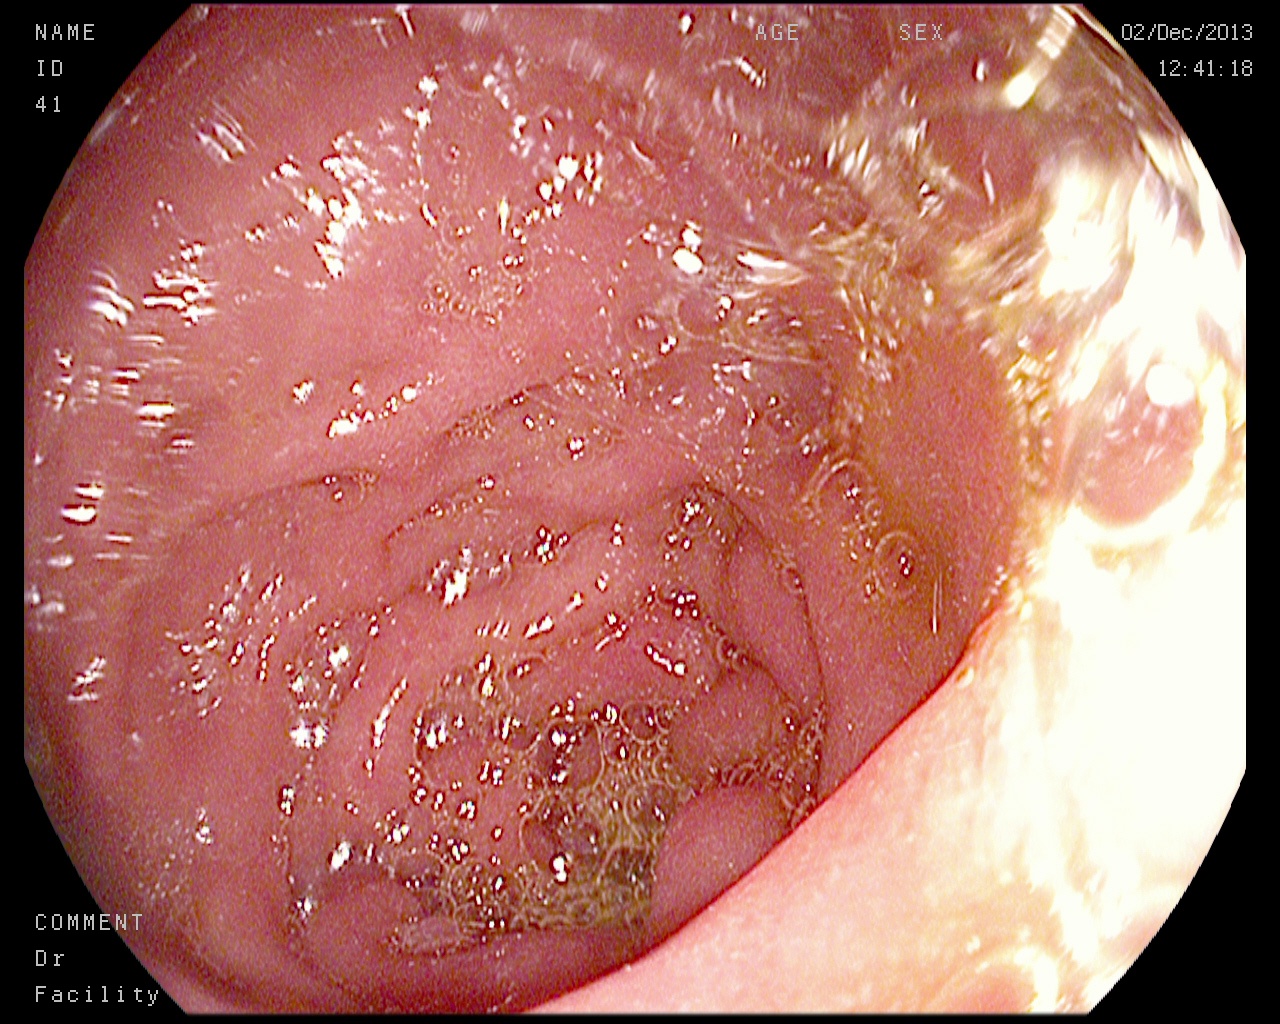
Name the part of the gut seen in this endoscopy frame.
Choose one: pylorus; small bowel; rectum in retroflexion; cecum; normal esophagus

small bowel